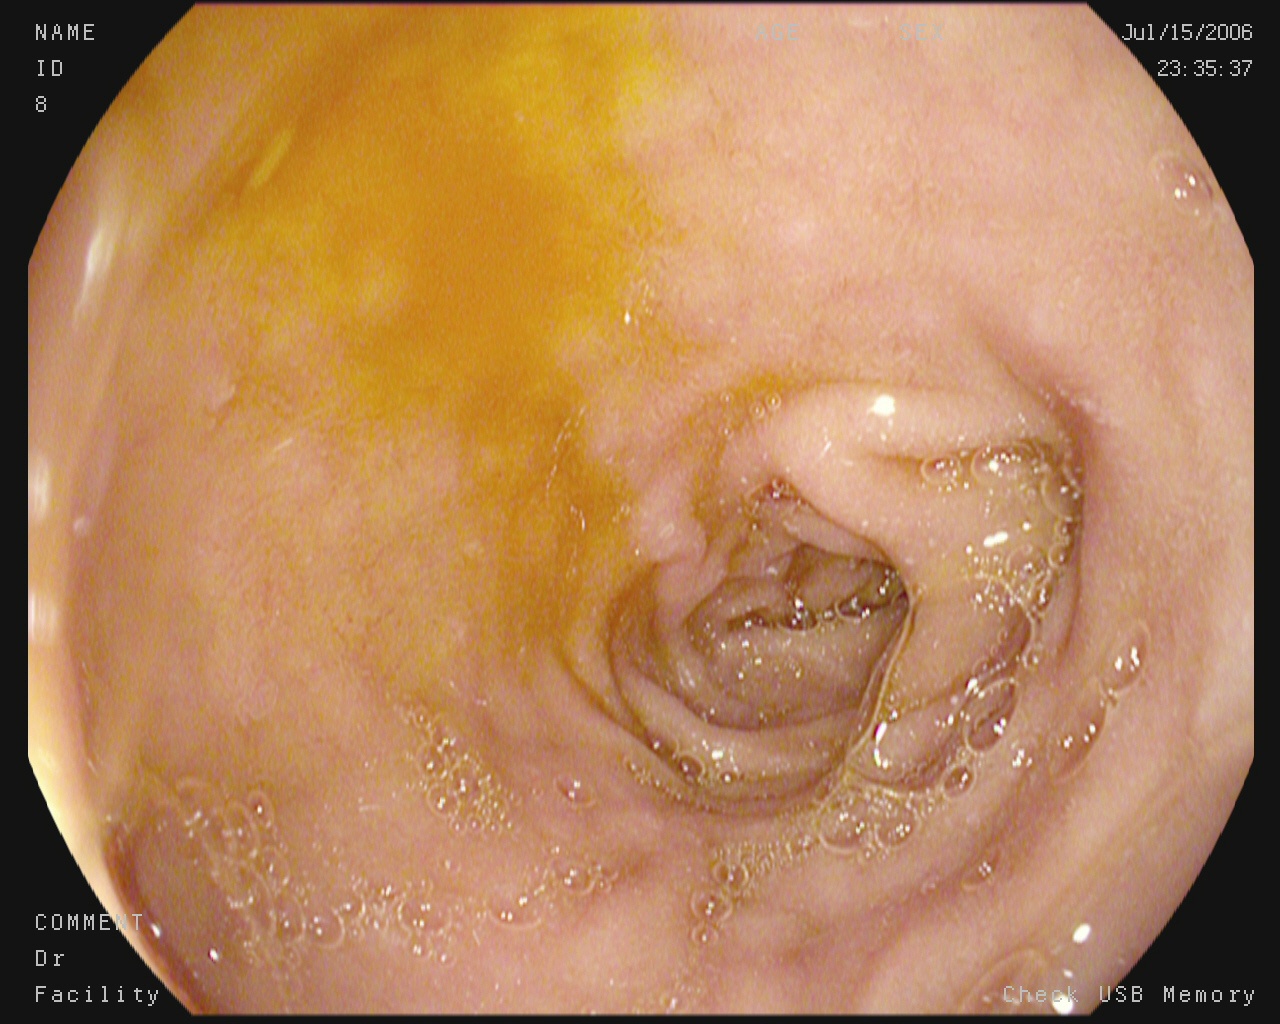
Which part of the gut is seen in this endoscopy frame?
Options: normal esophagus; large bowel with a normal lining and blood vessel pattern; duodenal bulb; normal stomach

duodenal bulb